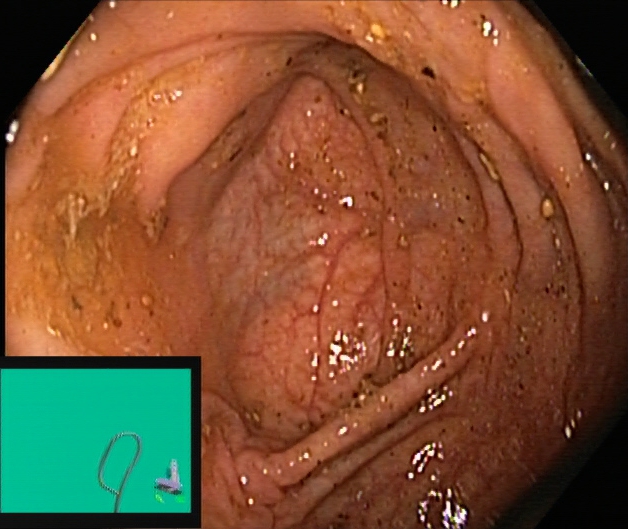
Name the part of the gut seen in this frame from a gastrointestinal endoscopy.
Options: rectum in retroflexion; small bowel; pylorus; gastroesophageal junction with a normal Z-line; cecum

cecum